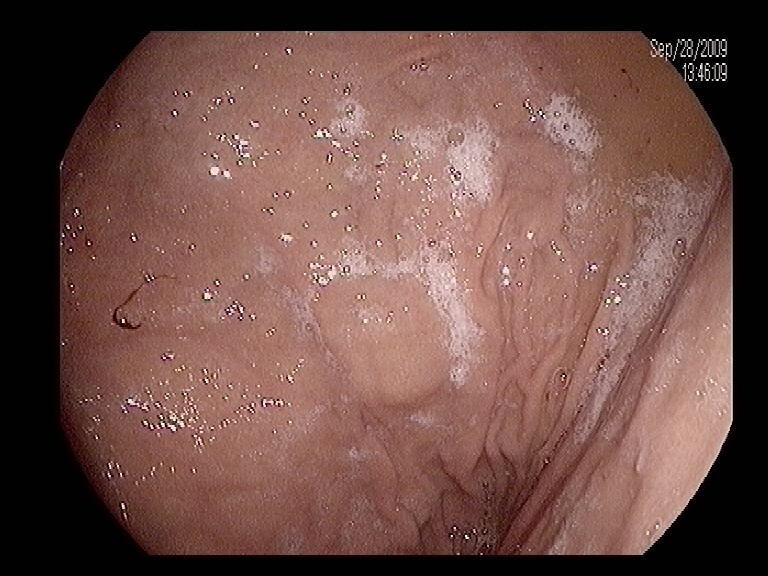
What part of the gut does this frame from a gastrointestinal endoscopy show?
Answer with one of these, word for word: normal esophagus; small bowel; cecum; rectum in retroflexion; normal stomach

normal stomach